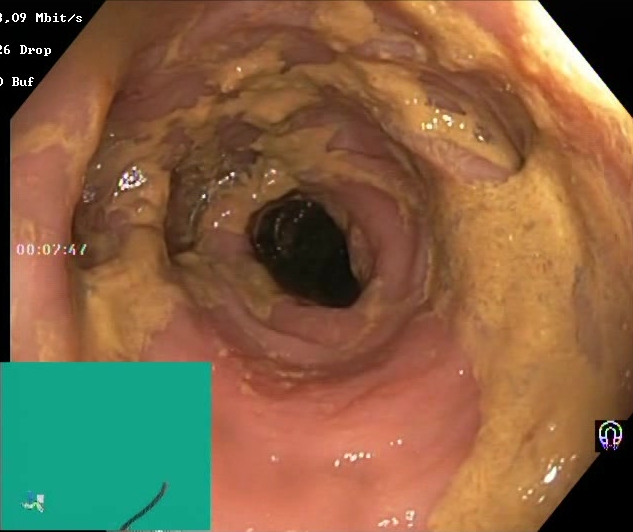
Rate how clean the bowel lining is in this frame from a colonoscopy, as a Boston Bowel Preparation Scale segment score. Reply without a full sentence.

Boston Bowel Preparation Scale score 0–1 (inadequate preparation)